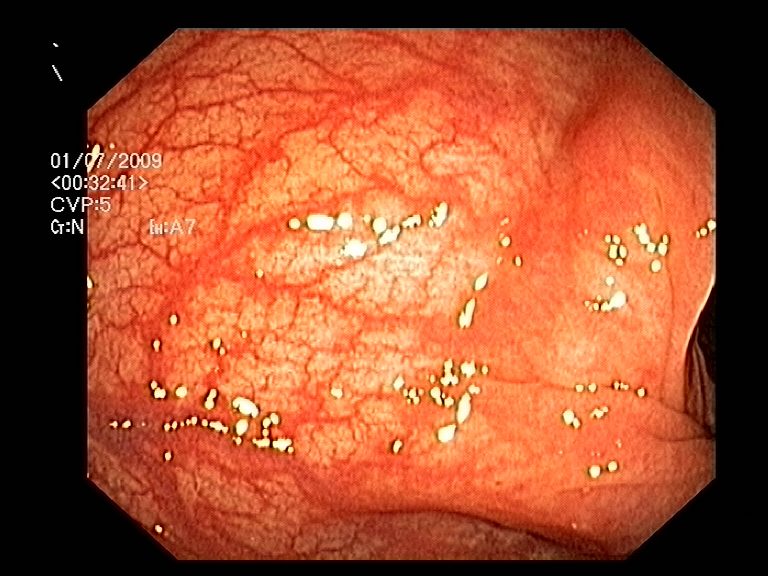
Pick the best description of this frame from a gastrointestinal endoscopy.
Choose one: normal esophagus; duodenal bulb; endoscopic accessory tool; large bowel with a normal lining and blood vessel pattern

large bowel with a normal lining and blood vessel pattern